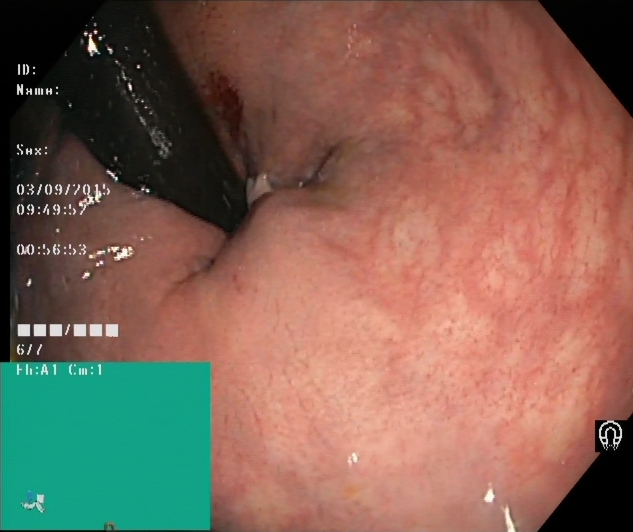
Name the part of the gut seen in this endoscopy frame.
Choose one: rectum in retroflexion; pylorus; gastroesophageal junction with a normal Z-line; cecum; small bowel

rectum in retroflexion